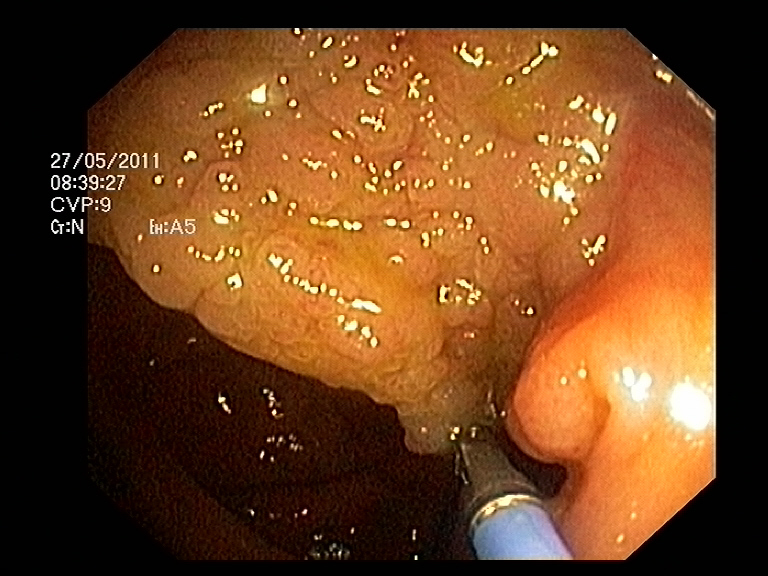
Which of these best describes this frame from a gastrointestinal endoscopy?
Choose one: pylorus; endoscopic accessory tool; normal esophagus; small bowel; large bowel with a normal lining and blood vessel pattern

endoscopic accessory tool